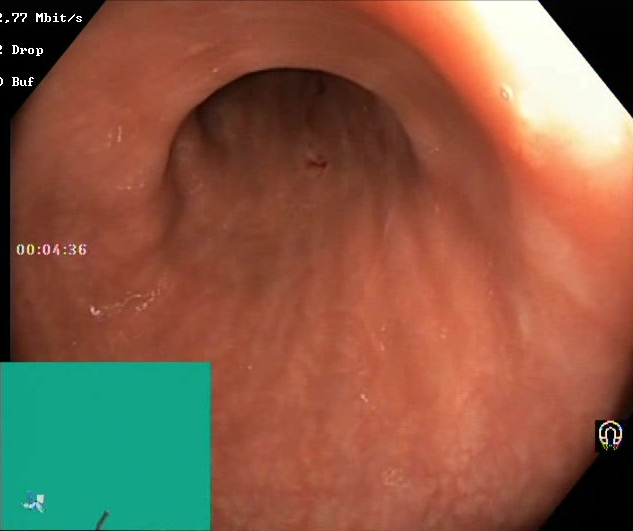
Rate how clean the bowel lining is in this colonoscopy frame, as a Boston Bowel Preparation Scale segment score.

Boston Bowel Preparation Scale score 2–3 (adequate preparation)